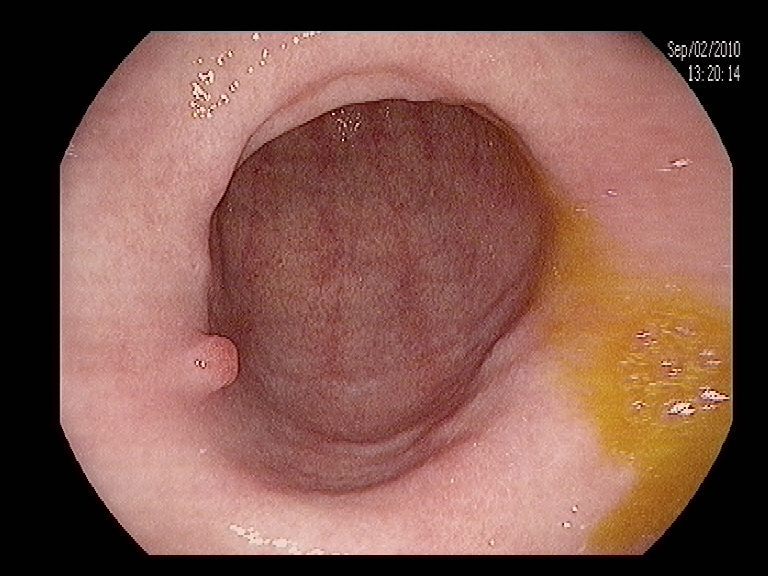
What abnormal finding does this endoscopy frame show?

gastric polyp